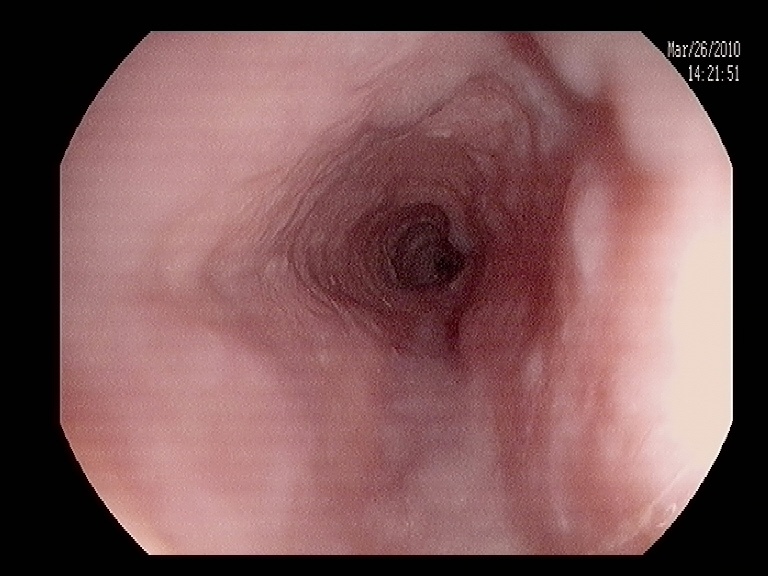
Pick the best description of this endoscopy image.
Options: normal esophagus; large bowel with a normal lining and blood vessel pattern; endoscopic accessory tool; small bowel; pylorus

normal esophagus